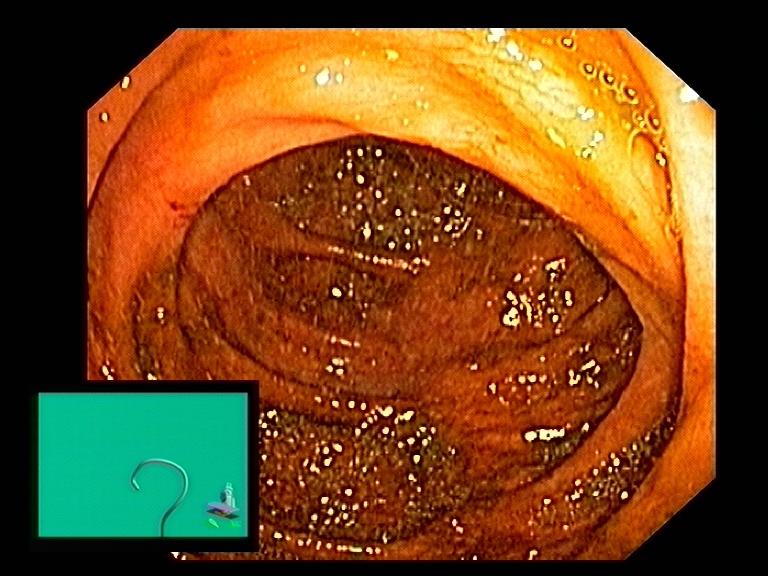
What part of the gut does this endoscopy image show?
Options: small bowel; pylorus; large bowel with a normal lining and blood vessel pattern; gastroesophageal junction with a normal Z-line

large bowel with a normal lining and blood vessel pattern